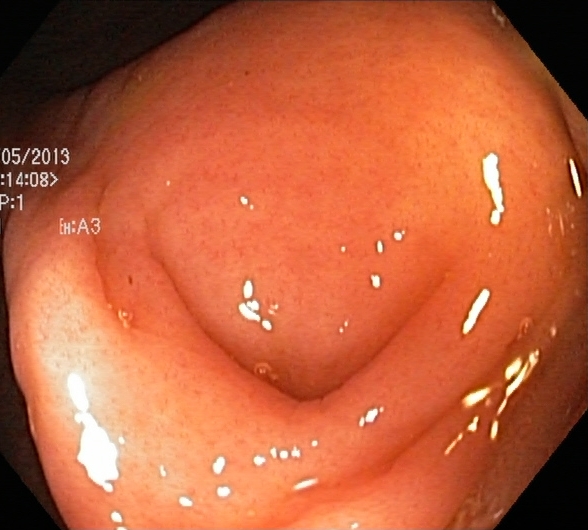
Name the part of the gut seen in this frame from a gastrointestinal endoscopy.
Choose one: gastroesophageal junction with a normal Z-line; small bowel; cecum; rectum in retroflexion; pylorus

cecum